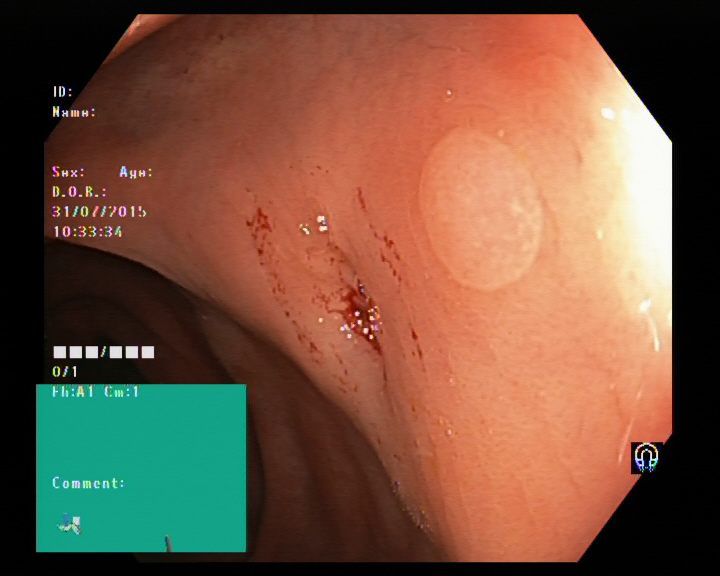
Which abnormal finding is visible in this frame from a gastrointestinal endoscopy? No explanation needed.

colon polyp